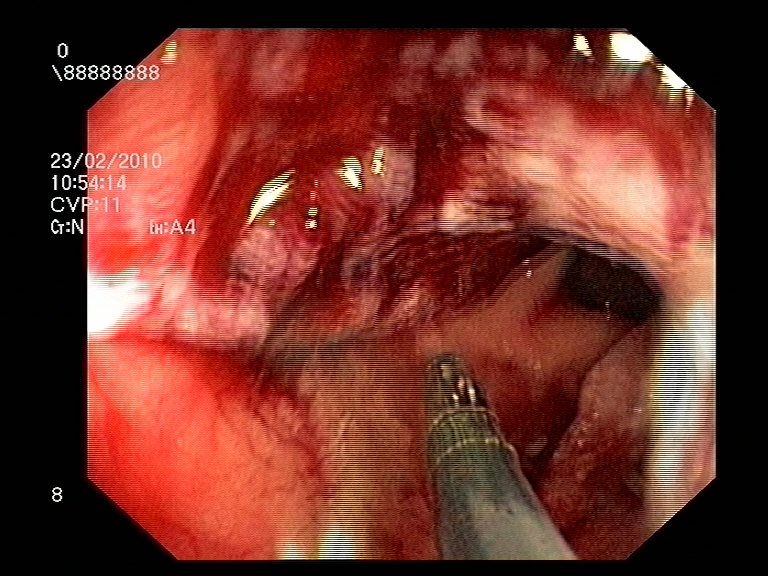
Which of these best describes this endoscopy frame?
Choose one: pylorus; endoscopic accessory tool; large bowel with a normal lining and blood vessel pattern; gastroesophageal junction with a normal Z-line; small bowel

endoscopic accessory tool